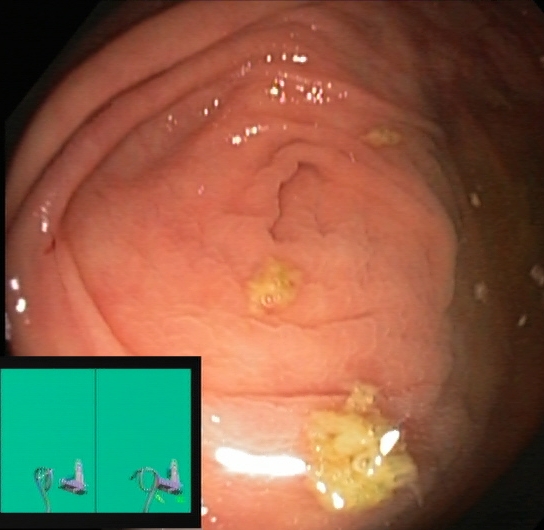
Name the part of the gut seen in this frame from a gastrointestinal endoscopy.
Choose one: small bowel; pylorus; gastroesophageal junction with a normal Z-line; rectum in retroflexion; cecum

cecum